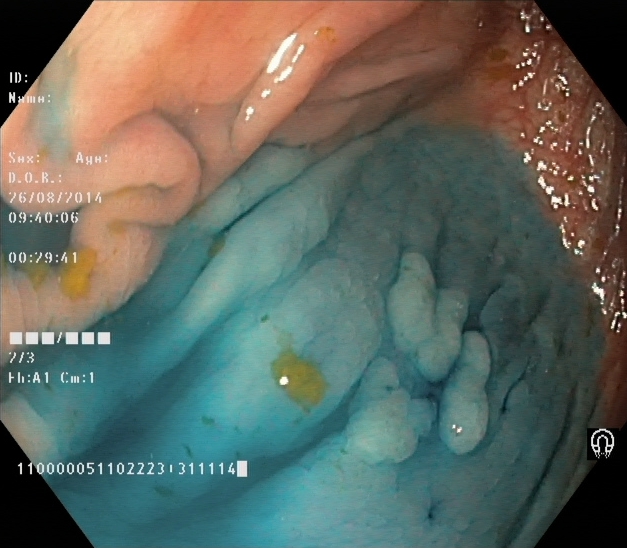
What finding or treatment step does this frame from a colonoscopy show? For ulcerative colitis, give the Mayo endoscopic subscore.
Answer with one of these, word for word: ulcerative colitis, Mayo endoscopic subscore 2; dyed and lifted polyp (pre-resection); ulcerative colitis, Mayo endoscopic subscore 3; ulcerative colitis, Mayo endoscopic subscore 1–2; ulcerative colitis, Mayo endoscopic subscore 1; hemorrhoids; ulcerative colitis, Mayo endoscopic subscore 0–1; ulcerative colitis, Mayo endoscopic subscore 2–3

dyed and lifted polyp (pre-resection)